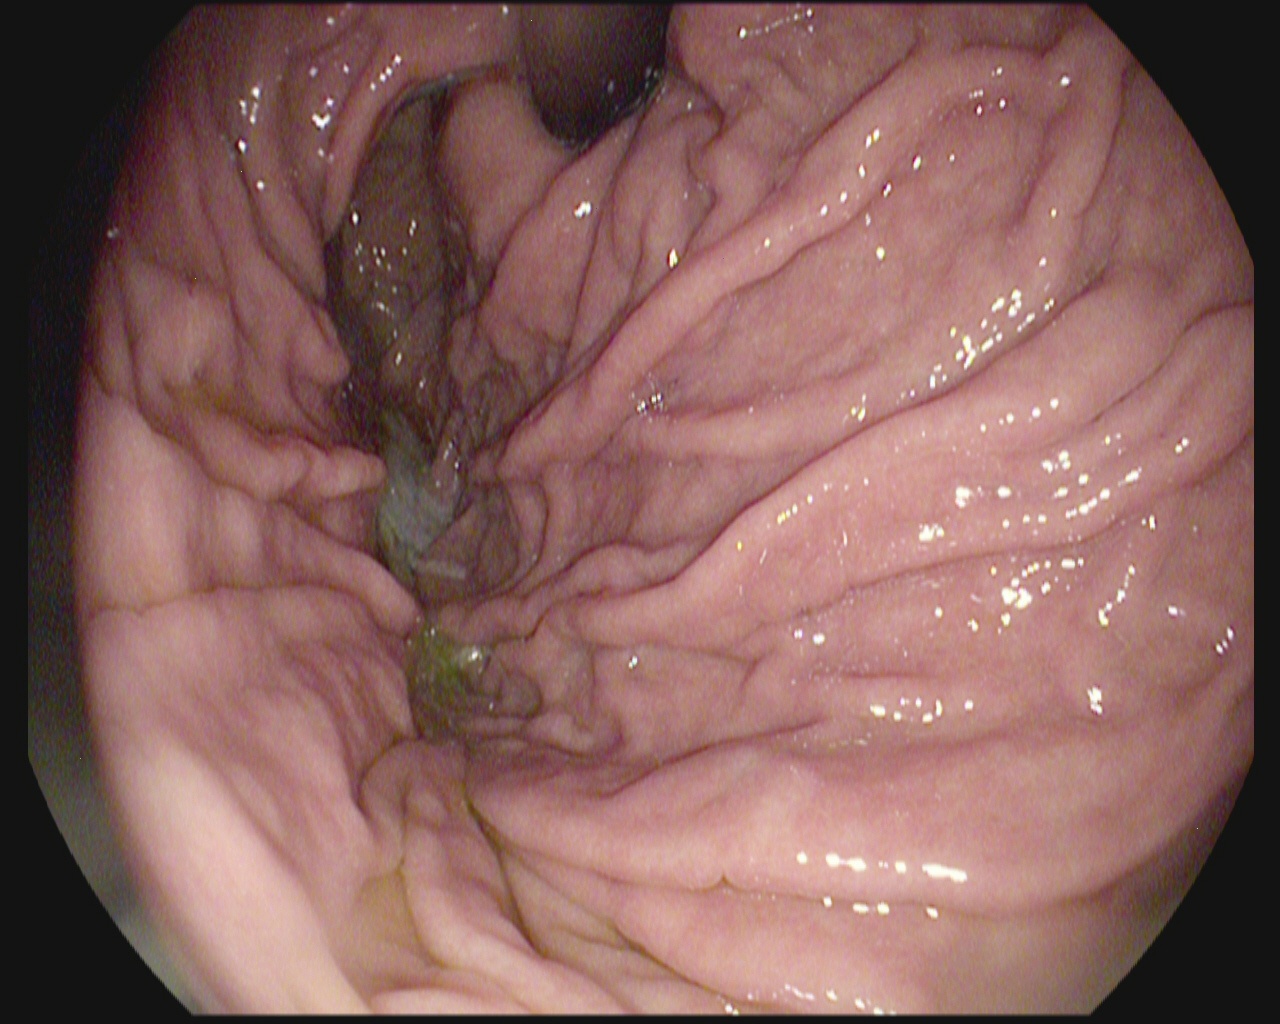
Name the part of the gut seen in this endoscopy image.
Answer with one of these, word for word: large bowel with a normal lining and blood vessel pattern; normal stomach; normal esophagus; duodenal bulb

normal stomach